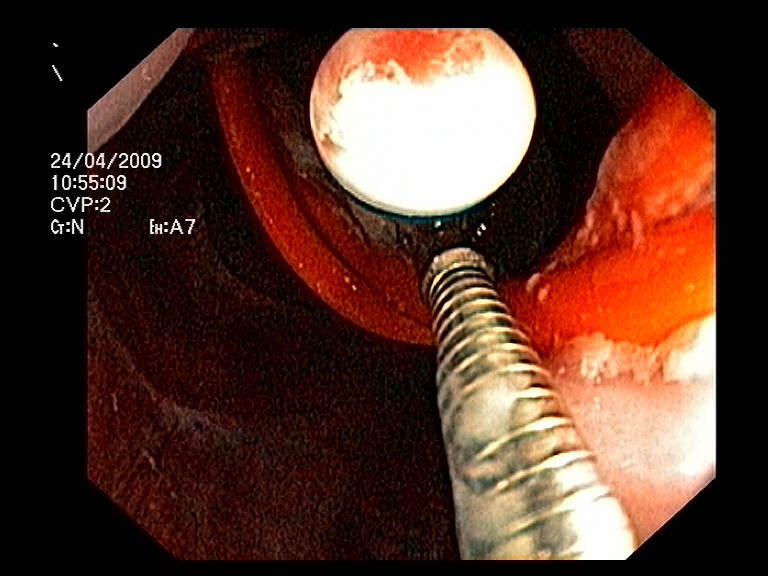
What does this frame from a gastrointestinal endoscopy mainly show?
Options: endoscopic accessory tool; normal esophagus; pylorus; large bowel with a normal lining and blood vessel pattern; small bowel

endoscopic accessory tool